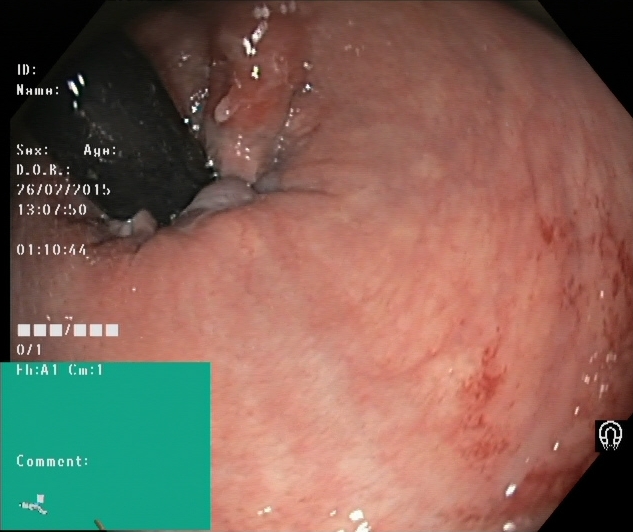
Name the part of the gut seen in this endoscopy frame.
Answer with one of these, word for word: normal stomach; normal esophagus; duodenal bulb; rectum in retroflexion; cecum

rectum in retroflexion